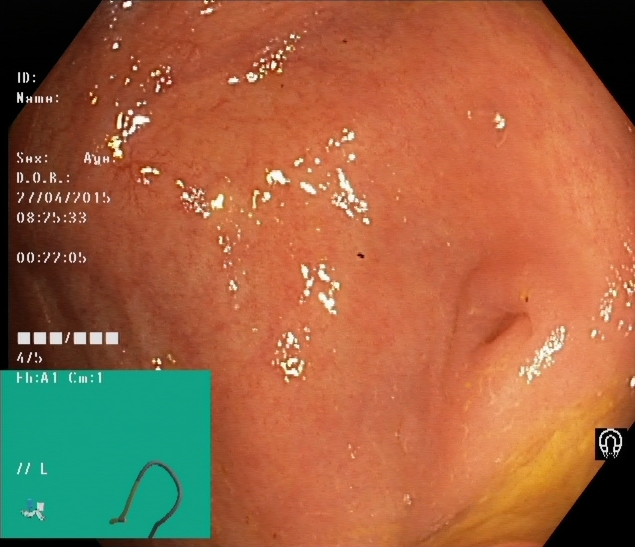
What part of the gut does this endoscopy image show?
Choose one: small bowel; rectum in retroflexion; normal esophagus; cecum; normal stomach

cecum